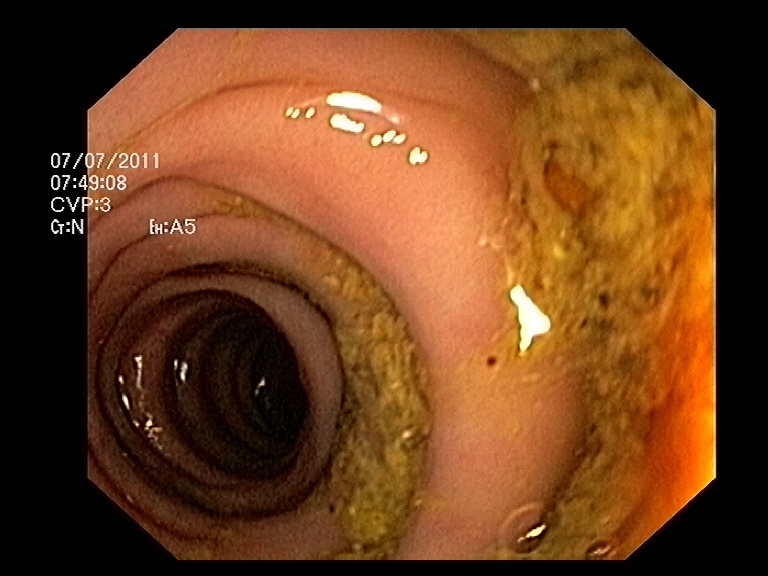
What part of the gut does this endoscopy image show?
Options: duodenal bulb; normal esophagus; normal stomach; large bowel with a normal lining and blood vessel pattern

large bowel with a normal lining and blood vessel pattern